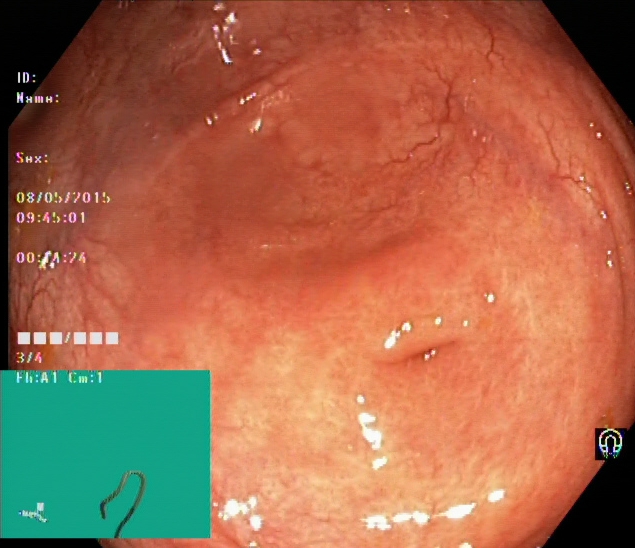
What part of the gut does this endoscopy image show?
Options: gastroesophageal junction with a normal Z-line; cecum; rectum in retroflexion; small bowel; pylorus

cecum